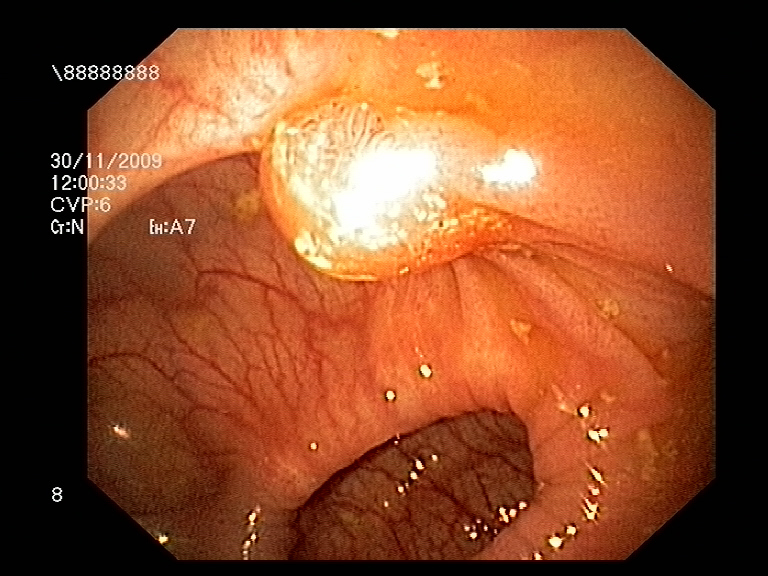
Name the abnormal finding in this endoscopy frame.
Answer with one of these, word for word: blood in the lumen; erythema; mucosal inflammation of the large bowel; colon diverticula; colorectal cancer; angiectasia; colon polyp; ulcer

colon polyp